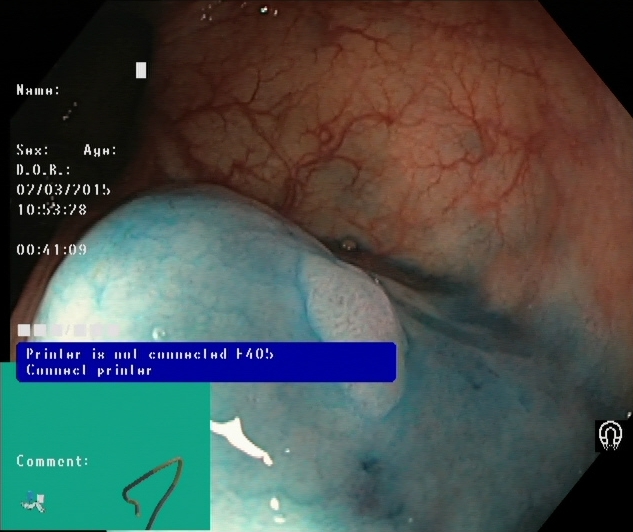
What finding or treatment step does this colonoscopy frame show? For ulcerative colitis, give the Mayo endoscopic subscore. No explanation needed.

dyed and lifted polyp (pre-resection)